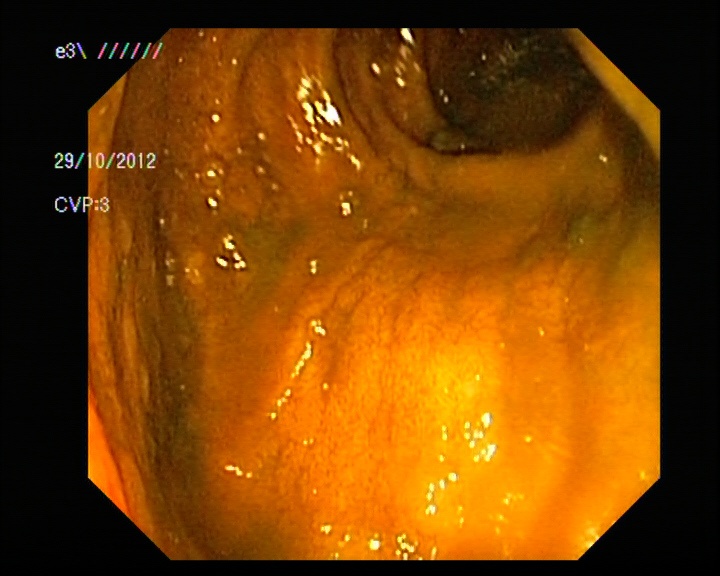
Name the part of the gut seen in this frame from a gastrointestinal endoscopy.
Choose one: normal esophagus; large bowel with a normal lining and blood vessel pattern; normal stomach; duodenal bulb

large bowel with a normal lining and blood vessel pattern